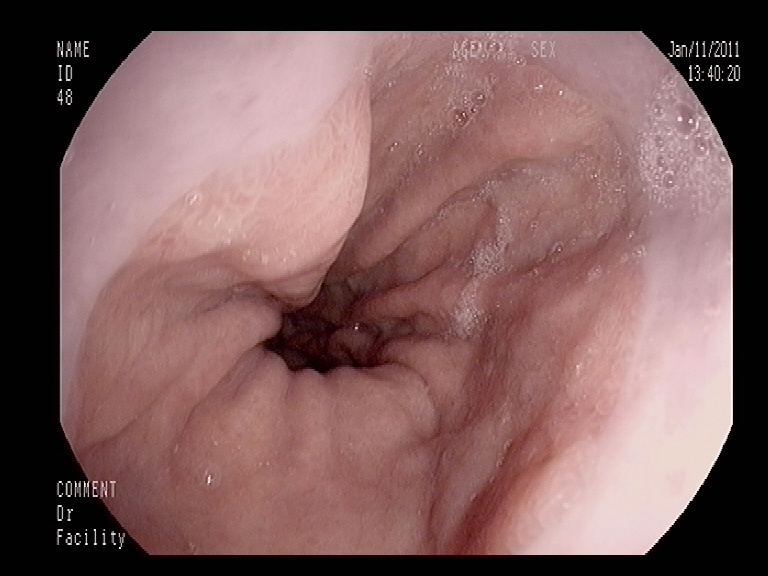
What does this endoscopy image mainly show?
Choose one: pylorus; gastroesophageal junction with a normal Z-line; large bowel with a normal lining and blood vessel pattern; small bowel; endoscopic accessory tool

gastroesophageal junction with a normal Z-line